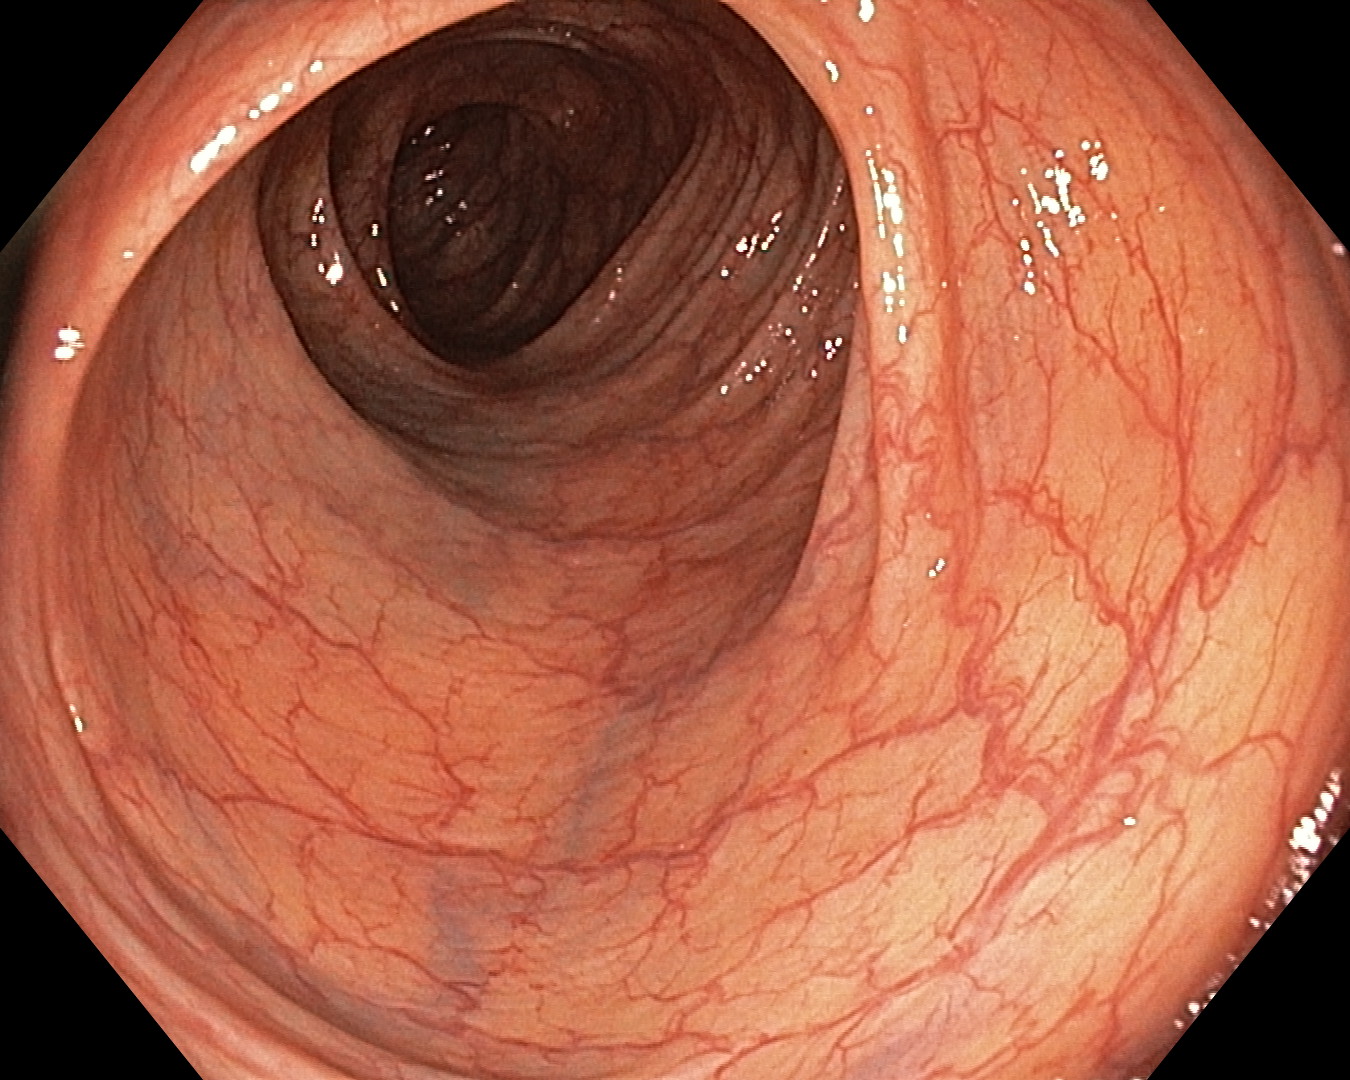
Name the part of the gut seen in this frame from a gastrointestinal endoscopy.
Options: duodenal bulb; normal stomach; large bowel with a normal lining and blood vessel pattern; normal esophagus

large bowel with a normal lining and blood vessel pattern